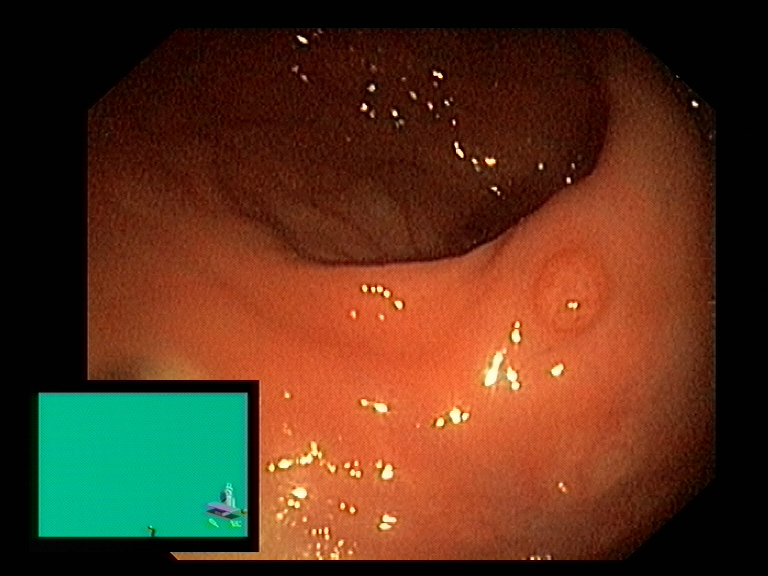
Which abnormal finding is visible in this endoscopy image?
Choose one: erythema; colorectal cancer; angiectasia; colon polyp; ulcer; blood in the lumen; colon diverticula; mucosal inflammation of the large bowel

colon polyp